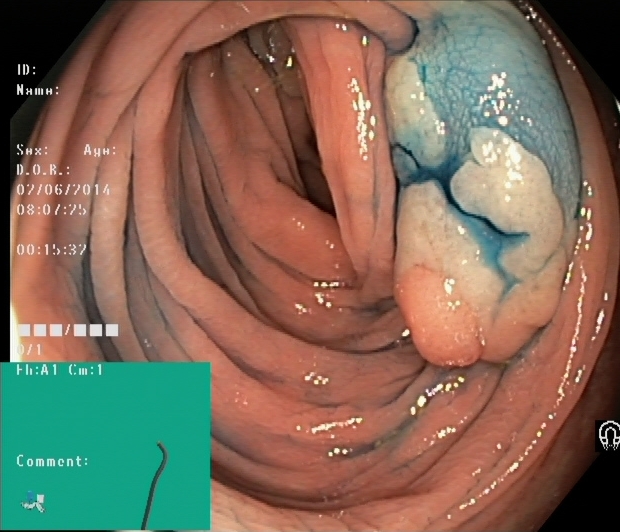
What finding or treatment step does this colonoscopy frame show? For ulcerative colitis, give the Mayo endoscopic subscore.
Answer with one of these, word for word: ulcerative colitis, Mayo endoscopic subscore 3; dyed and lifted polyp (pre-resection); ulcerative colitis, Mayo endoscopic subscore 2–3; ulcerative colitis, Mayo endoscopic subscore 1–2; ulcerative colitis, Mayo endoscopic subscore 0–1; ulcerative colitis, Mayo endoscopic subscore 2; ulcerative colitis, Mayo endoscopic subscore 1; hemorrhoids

dyed and lifted polyp (pre-resection)